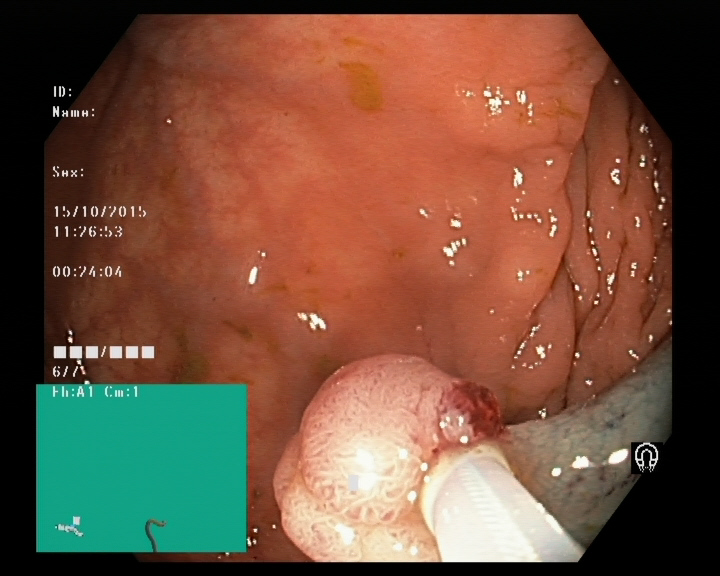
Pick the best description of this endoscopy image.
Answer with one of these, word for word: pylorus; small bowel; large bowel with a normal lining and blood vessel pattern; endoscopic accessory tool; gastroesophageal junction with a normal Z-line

endoscopic accessory tool